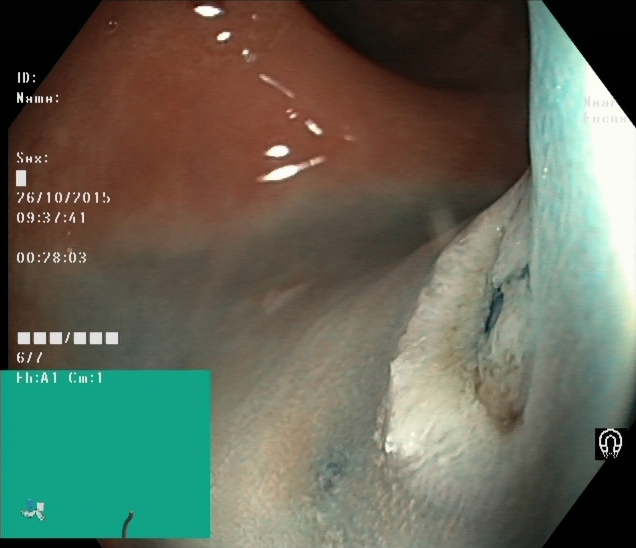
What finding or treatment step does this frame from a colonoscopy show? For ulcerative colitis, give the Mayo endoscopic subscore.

dyed and lifted polyp (pre-resection)